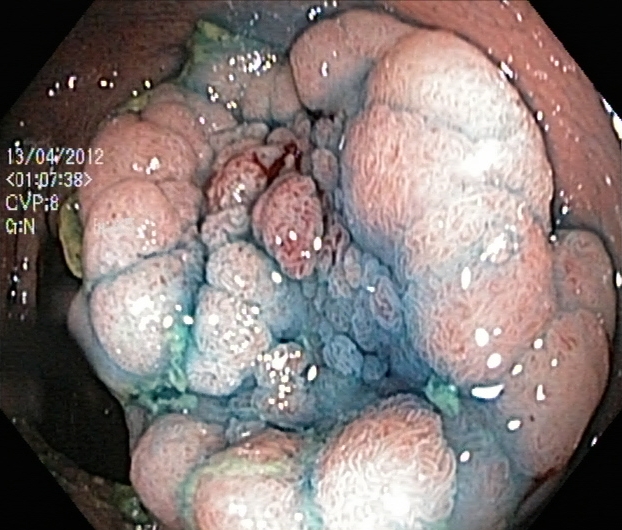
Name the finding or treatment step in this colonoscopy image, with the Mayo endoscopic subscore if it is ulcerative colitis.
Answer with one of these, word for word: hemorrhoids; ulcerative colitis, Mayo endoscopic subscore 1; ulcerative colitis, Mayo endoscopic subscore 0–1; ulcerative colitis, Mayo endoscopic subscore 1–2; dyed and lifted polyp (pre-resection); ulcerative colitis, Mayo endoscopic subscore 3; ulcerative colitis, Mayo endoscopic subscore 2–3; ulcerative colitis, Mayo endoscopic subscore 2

dyed and lifted polyp (pre-resection)